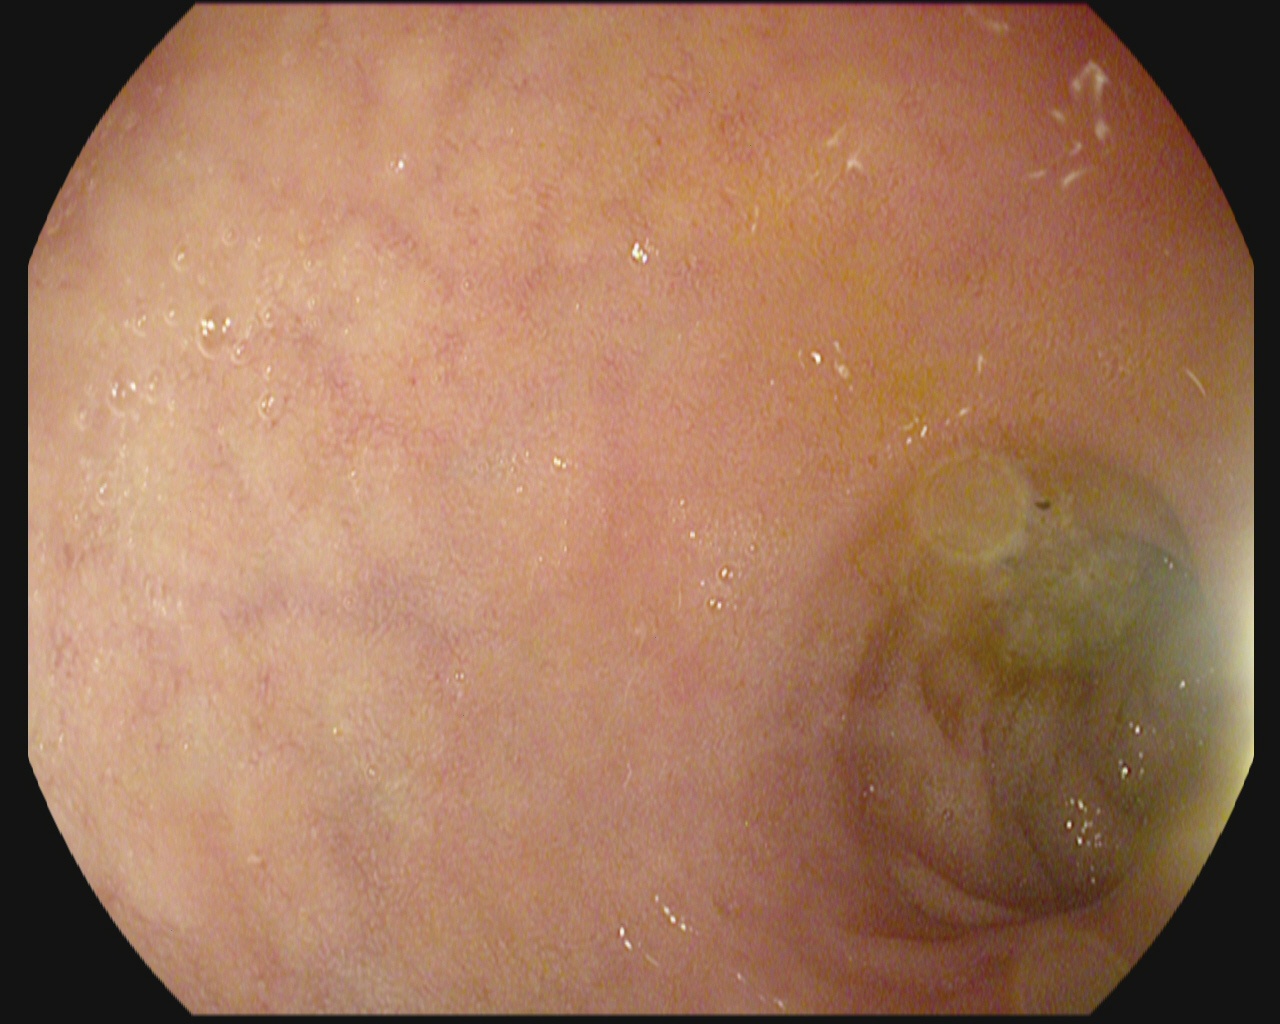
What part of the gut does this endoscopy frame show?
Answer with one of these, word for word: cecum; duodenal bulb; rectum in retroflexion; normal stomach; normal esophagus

duodenal bulb